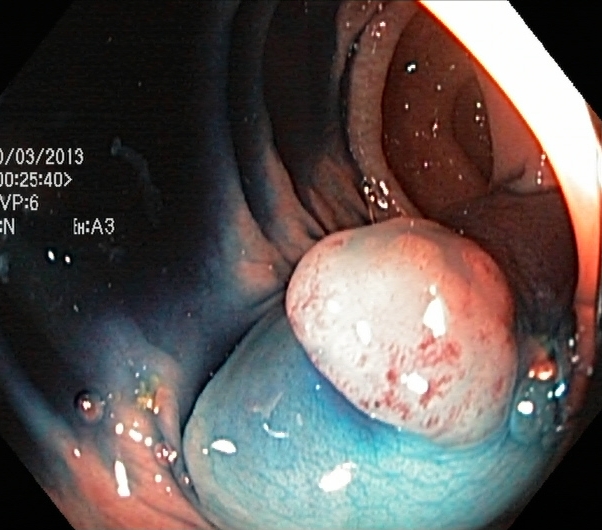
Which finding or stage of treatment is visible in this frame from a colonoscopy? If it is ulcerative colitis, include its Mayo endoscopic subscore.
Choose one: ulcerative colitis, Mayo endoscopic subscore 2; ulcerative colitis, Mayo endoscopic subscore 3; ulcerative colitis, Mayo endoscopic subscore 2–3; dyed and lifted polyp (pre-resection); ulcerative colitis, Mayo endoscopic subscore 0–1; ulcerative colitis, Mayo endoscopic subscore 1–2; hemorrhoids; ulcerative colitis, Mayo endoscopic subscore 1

dyed and lifted polyp (pre-resection)